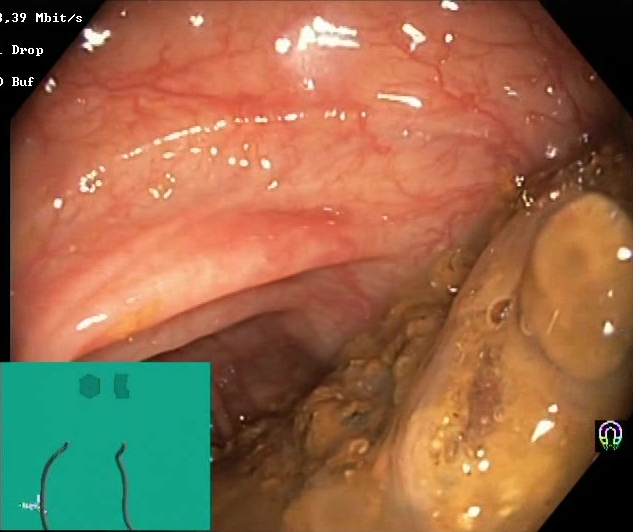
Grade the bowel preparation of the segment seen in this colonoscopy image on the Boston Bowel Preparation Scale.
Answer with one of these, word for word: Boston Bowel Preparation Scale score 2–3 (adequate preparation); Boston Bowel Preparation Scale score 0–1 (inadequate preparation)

Boston Bowel Preparation Scale score 0–1 (inadequate preparation)